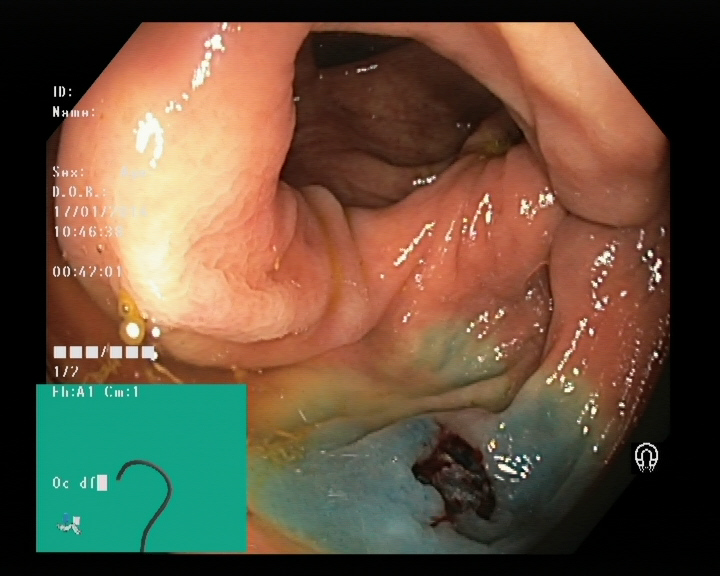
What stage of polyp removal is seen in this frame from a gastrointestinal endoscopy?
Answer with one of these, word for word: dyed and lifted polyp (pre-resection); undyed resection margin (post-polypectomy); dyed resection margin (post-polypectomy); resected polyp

dyed resection margin (post-polypectomy)